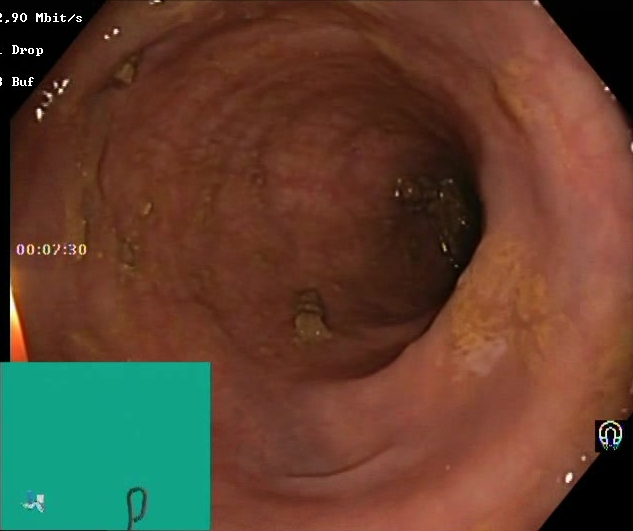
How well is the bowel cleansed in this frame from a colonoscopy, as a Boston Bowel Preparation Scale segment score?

Boston Bowel Preparation Scale score 2–3 (adequate preparation)